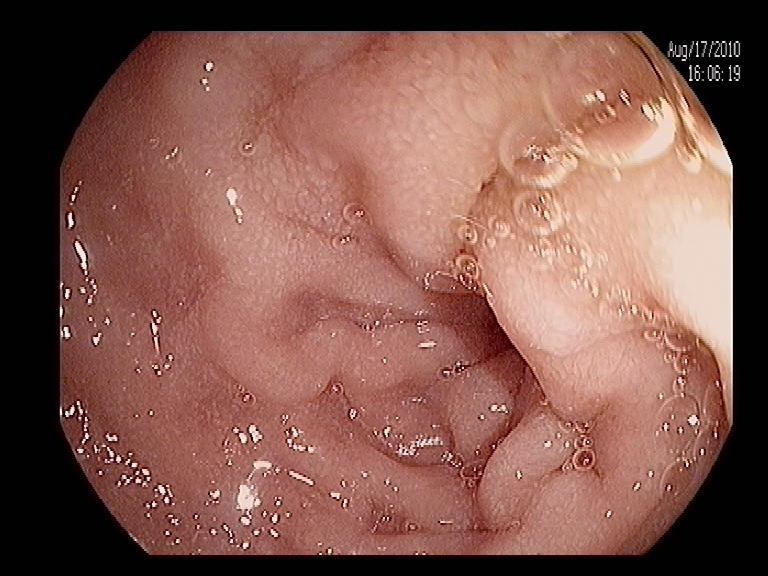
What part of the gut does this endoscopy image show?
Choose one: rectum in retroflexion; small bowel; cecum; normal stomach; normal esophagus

small bowel